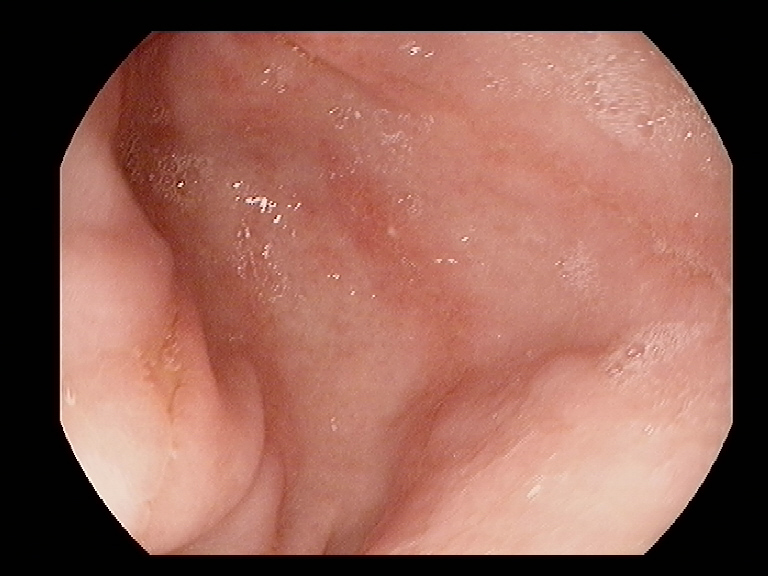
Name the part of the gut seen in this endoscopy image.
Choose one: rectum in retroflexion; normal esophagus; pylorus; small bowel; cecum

small bowel